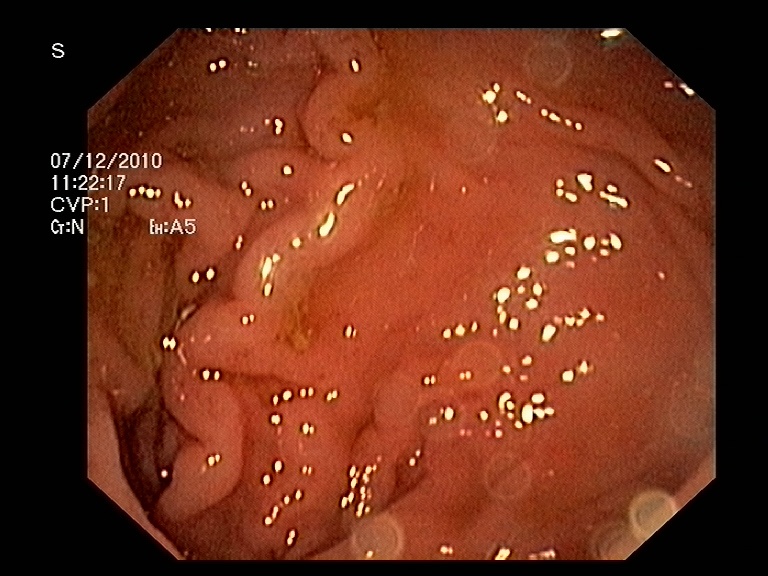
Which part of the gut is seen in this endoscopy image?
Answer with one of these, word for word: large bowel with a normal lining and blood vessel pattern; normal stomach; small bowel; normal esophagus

normal stomach